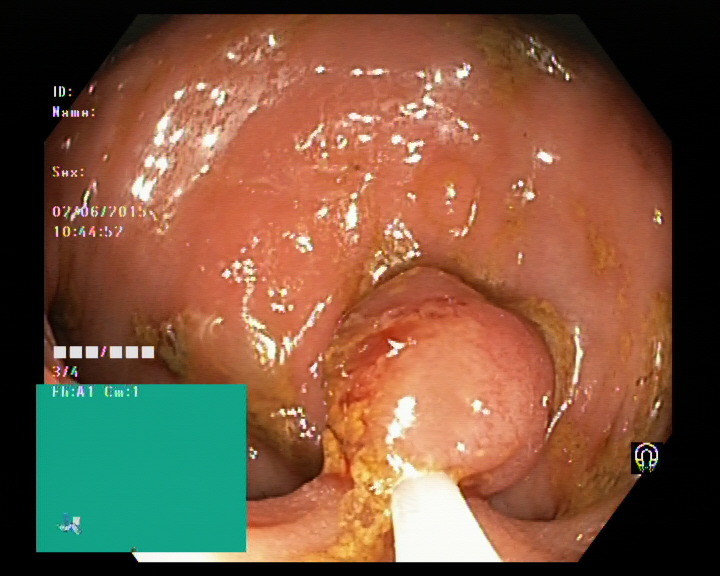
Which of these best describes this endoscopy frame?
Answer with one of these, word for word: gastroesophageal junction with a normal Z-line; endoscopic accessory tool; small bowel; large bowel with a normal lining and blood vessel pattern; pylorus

endoscopic accessory tool